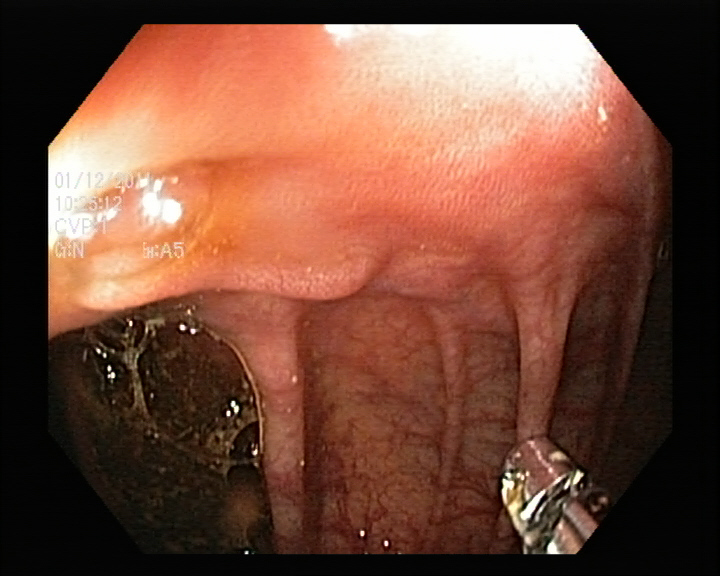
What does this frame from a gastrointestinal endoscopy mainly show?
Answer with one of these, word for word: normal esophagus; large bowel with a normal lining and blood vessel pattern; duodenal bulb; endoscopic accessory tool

endoscopic accessory tool